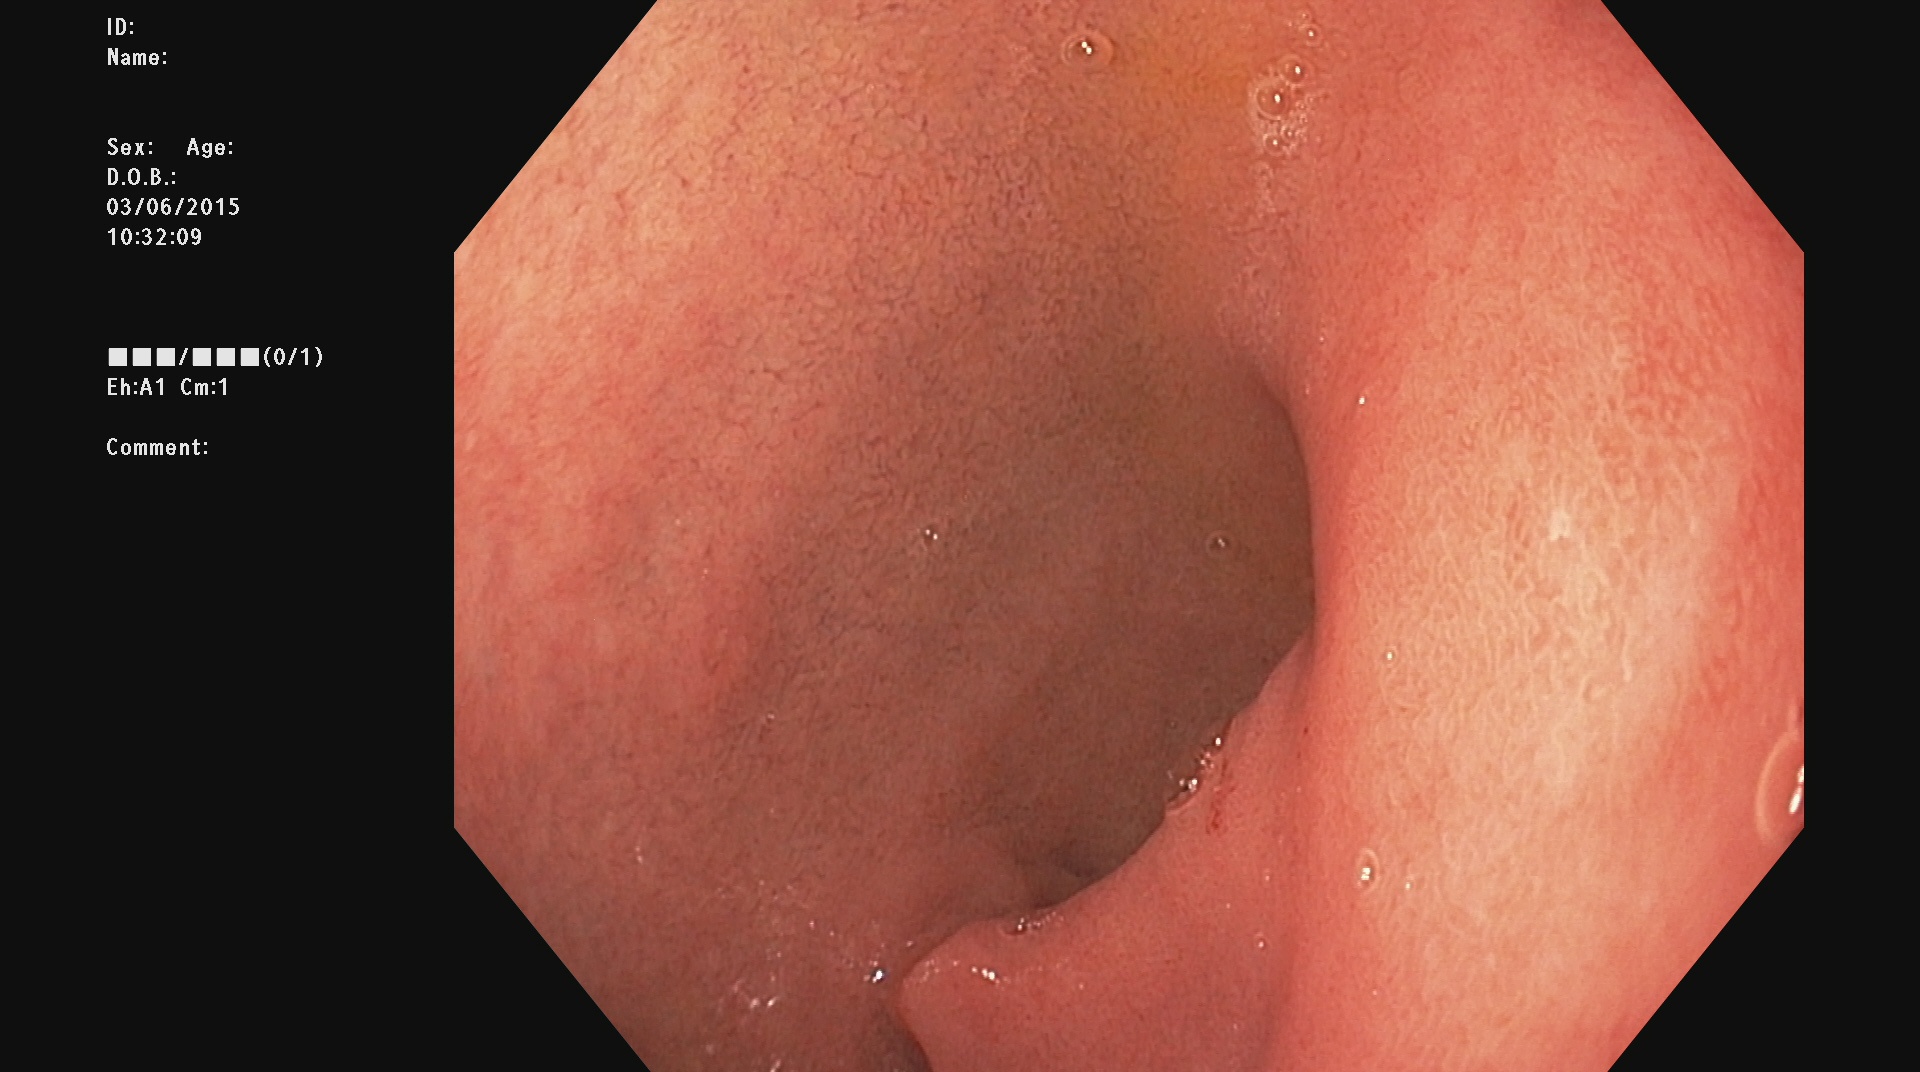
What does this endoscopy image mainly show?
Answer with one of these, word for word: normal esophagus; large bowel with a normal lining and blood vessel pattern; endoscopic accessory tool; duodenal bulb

duodenal bulb